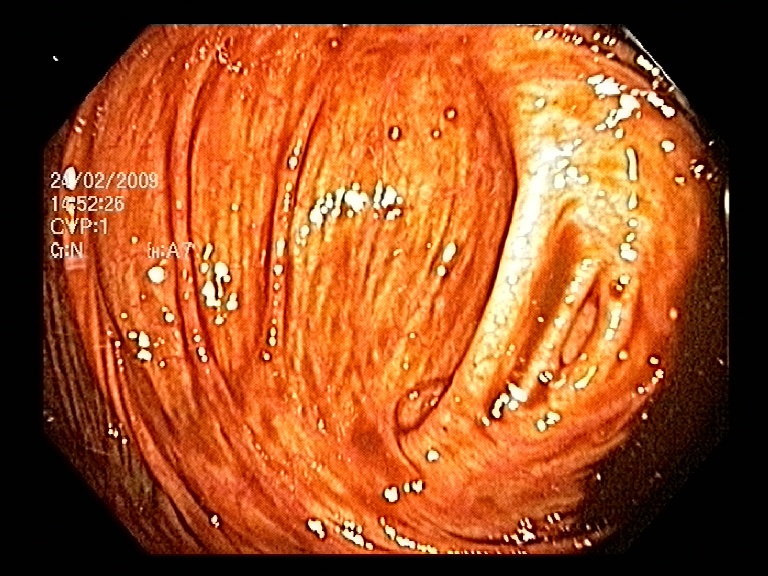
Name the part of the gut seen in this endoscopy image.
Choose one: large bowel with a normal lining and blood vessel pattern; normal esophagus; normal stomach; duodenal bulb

large bowel with a normal lining and blood vessel pattern